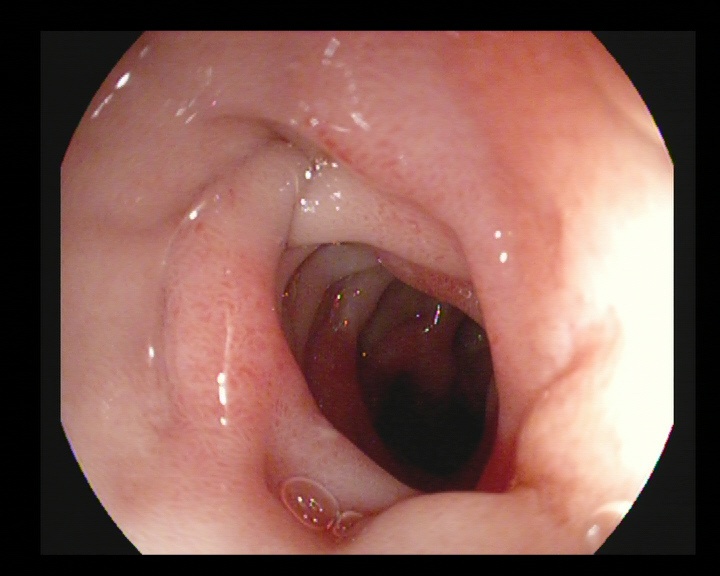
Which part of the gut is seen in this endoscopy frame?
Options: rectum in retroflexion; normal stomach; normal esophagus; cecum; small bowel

small bowel